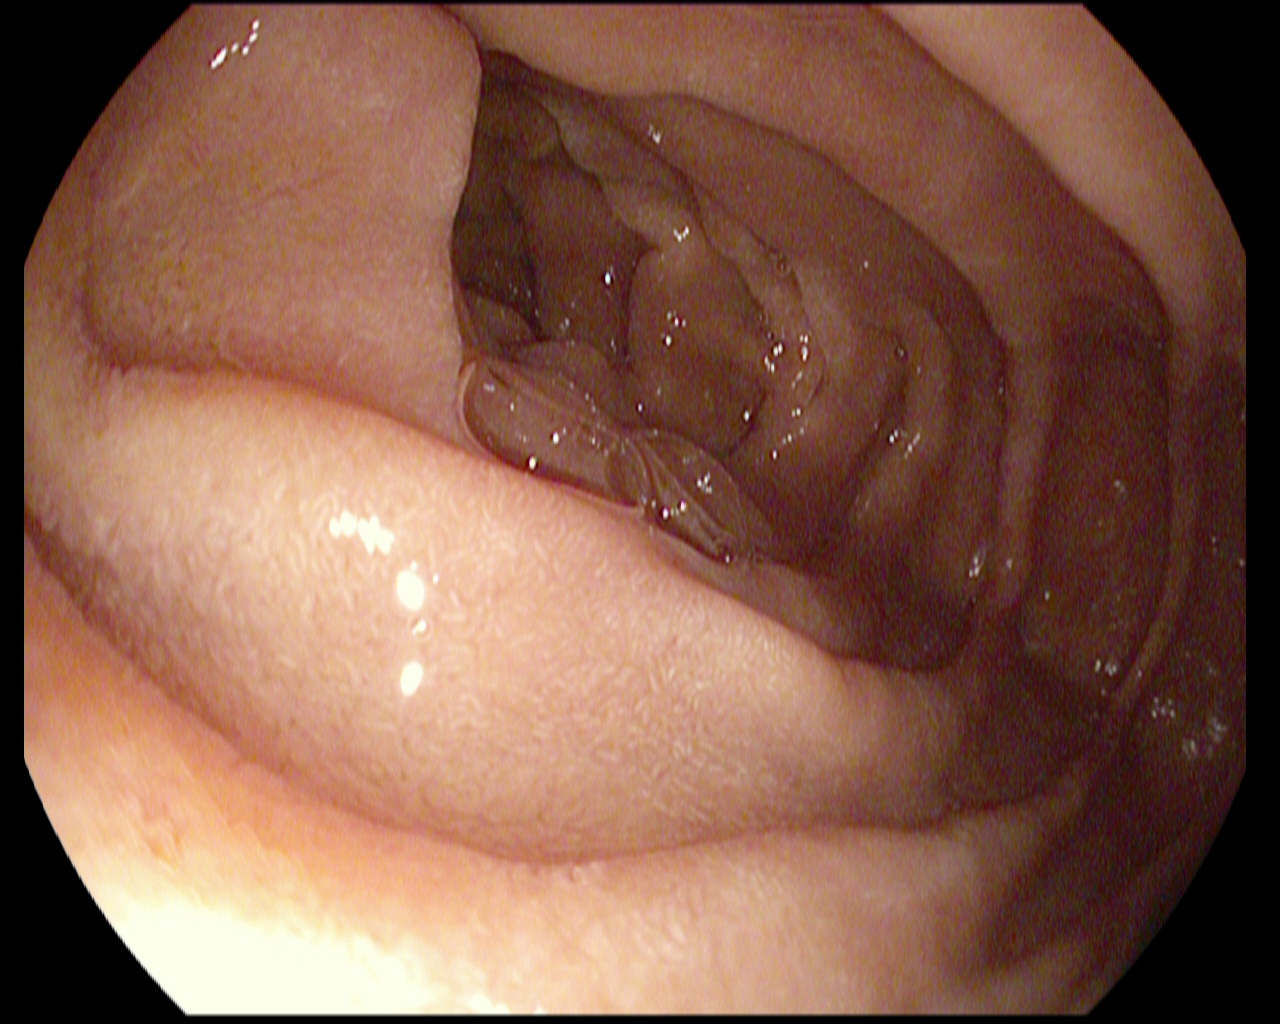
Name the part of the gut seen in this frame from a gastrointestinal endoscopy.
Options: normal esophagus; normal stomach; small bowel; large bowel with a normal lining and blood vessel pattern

small bowel